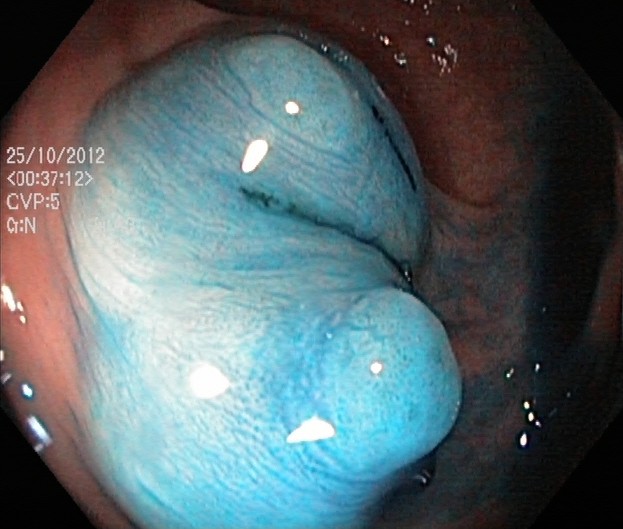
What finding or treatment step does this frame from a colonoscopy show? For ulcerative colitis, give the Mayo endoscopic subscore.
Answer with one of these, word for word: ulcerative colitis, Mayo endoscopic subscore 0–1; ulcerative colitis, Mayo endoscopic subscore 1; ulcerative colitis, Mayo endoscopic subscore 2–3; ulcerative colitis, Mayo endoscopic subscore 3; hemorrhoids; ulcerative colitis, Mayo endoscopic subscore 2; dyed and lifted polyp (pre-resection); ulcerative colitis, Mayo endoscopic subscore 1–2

dyed and lifted polyp (pre-resection)